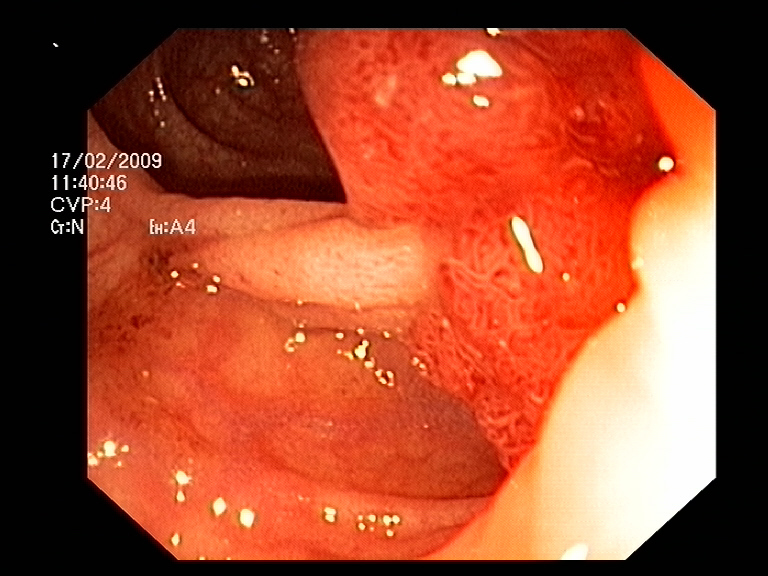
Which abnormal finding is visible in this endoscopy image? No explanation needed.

colon polyp